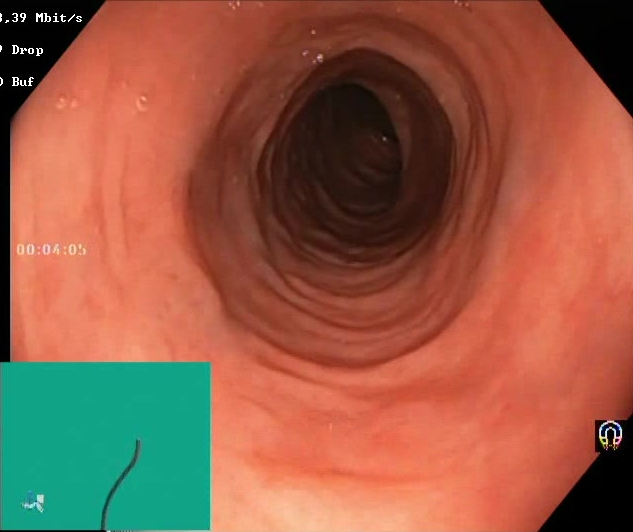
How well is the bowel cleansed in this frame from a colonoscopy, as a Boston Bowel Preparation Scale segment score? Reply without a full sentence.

Boston Bowel Preparation Scale score 2–3 (adequate preparation)